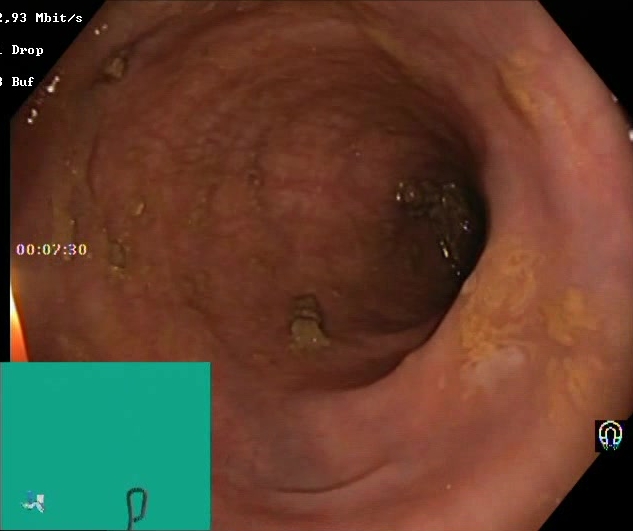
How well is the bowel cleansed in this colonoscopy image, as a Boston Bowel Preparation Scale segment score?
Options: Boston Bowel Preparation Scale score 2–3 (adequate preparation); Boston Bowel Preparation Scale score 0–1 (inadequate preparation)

Boston Bowel Preparation Scale score 2–3 (adequate preparation)